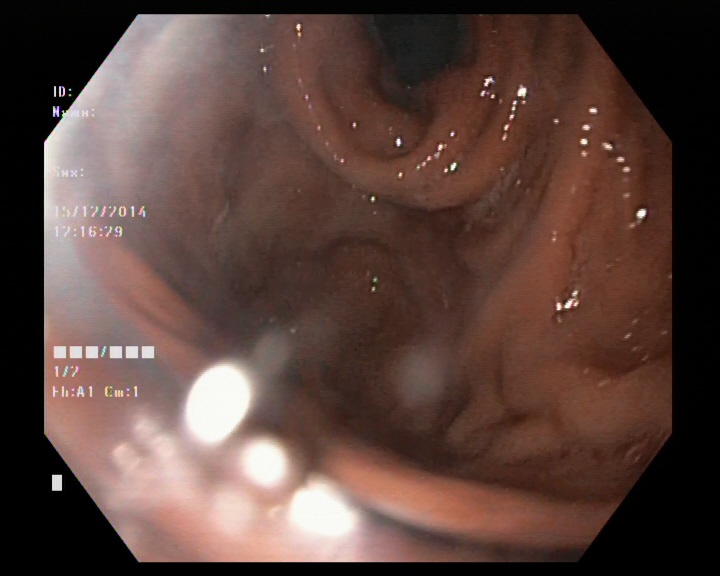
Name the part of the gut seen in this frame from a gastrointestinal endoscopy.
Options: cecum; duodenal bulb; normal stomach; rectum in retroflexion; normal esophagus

normal stomach